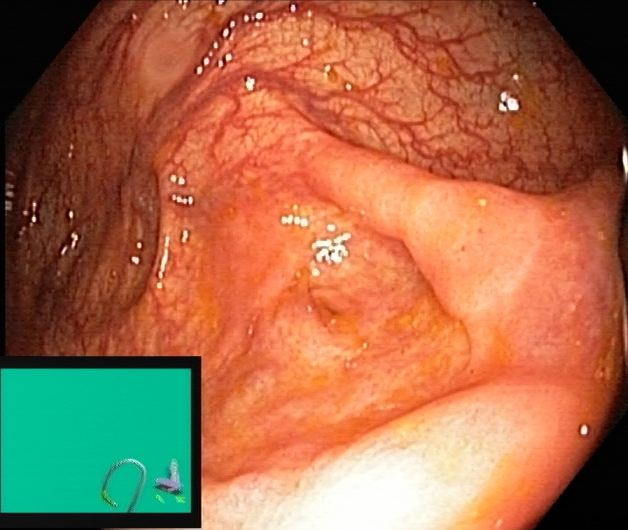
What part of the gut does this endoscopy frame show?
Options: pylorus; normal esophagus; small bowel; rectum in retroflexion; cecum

cecum